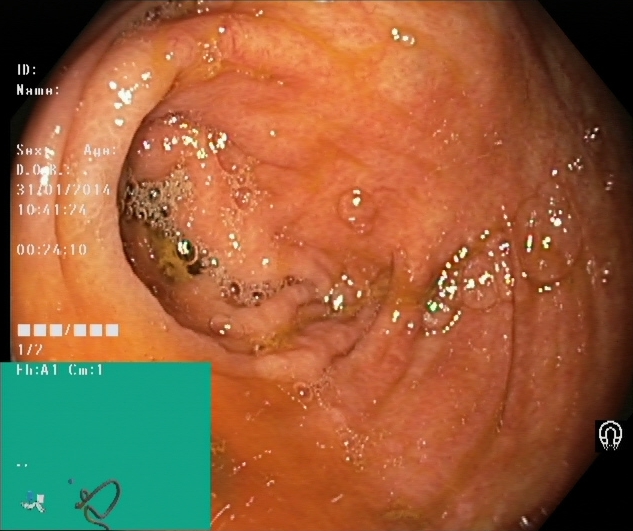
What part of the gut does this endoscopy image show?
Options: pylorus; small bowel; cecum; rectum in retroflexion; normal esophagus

cecum